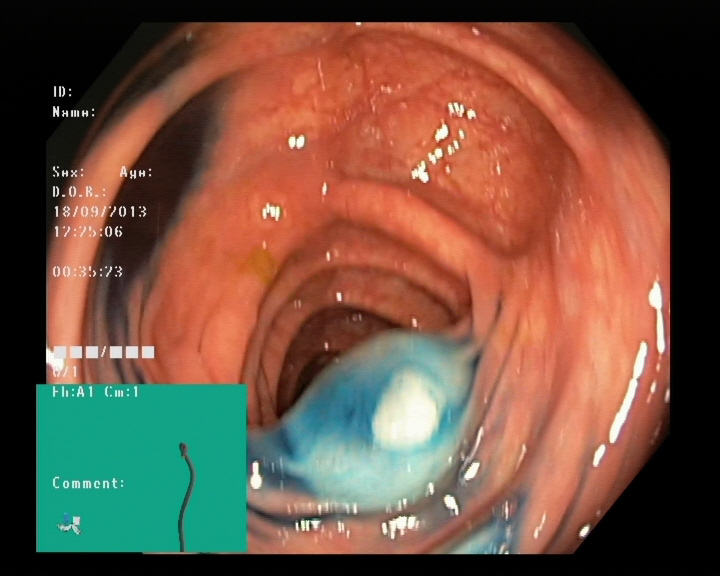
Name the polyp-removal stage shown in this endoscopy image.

dyed and lifted polyp (pre-resection)